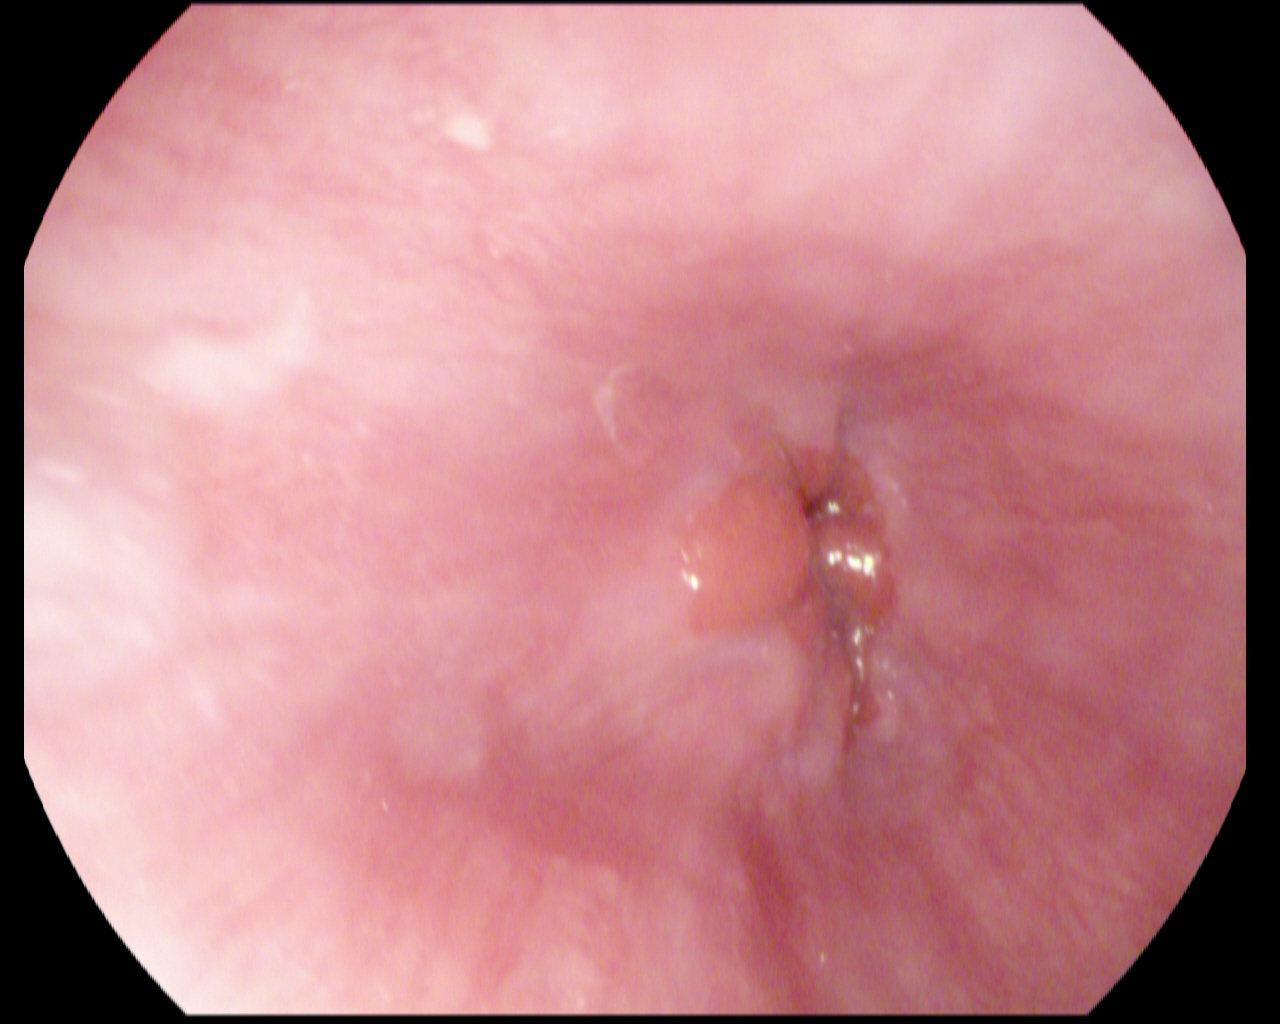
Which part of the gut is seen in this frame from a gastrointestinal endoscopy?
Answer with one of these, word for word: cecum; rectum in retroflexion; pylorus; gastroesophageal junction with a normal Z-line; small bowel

gastroesophageal junction with a normal Z-line